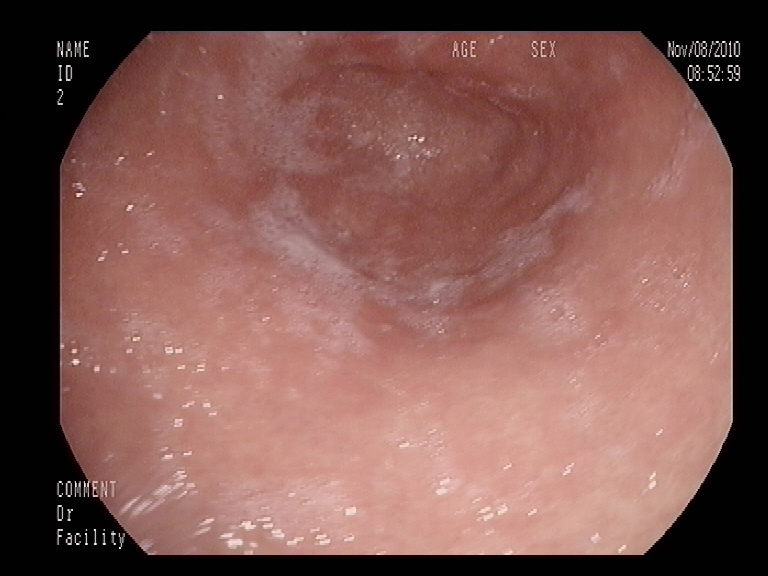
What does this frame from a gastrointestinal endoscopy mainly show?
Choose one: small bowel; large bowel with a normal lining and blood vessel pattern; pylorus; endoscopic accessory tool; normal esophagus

pylorus